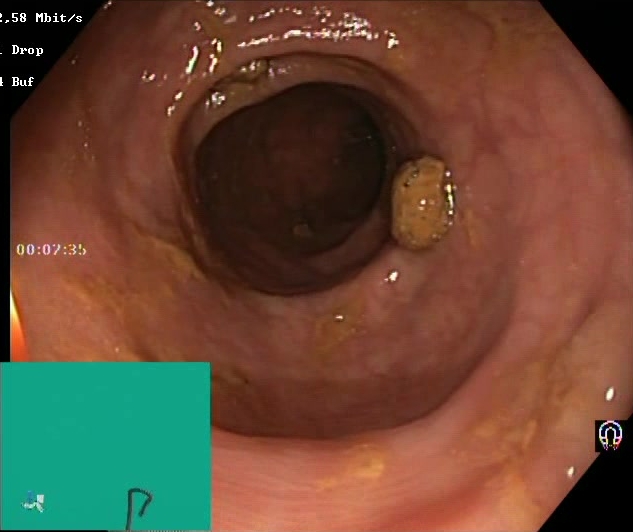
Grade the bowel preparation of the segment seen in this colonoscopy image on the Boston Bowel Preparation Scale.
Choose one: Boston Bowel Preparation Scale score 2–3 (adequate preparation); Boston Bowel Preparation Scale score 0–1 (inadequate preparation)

Boston Bowel Preparation Scale score 2–3 (adequate preparation)